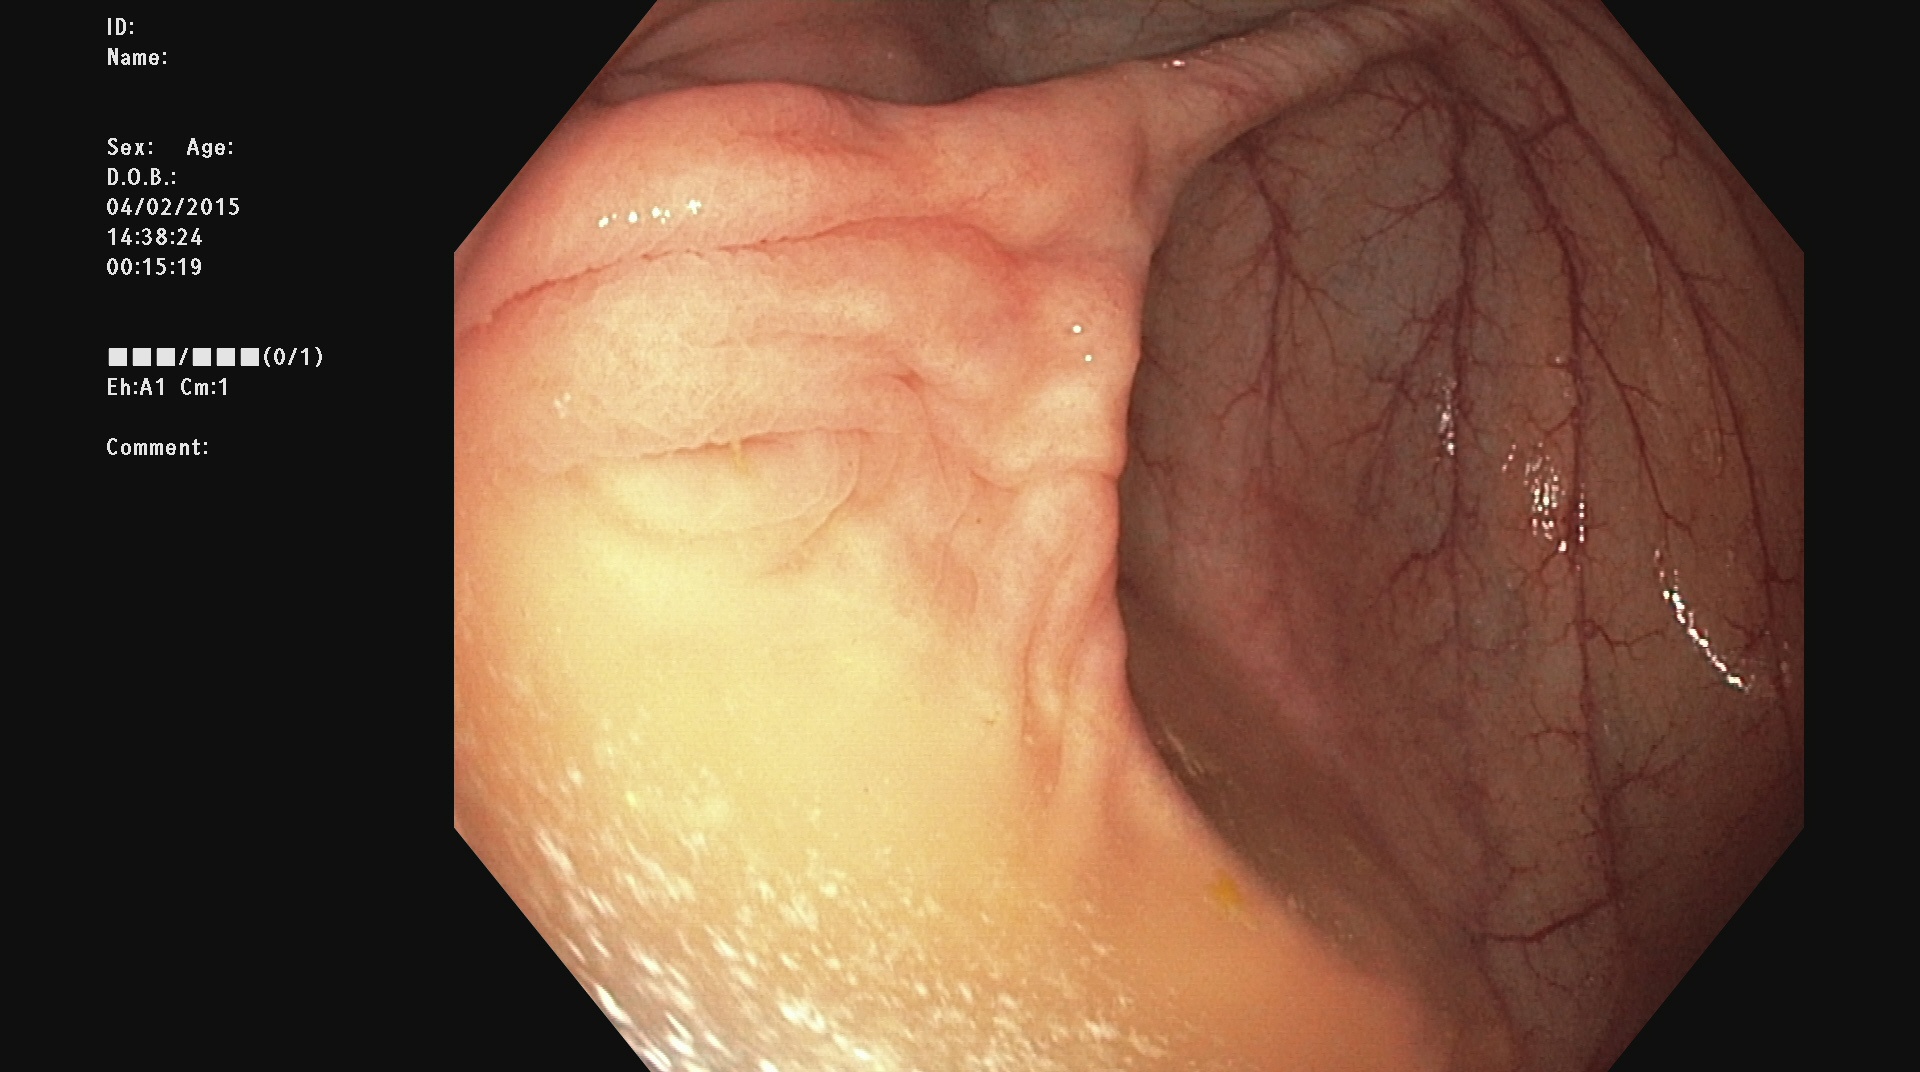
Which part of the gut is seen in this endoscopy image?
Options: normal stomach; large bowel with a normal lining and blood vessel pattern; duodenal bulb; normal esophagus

large bowel with a normal lining and blood vessel pattern